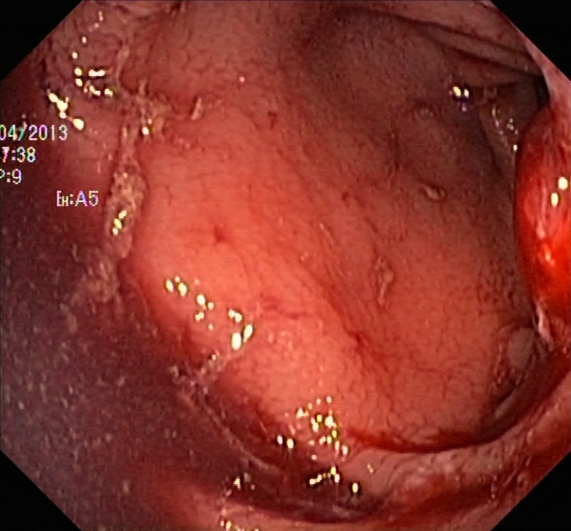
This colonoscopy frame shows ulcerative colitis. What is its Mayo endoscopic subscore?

ulcerative colitis, Mayo endoscopic subscore 3